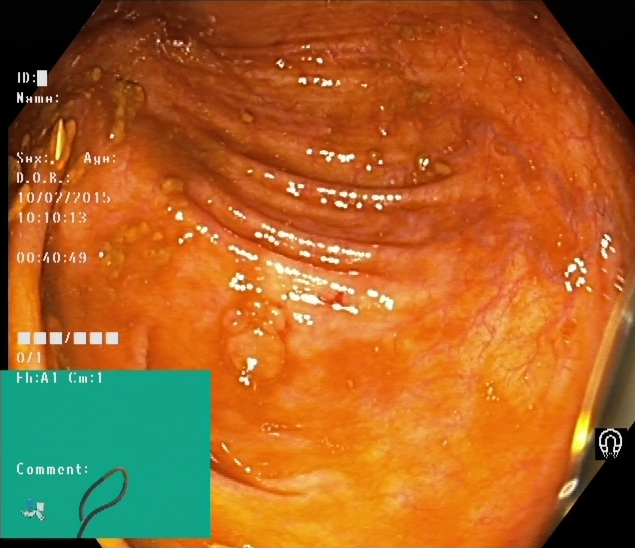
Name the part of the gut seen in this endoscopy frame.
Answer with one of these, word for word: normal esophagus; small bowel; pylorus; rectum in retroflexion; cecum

cecum